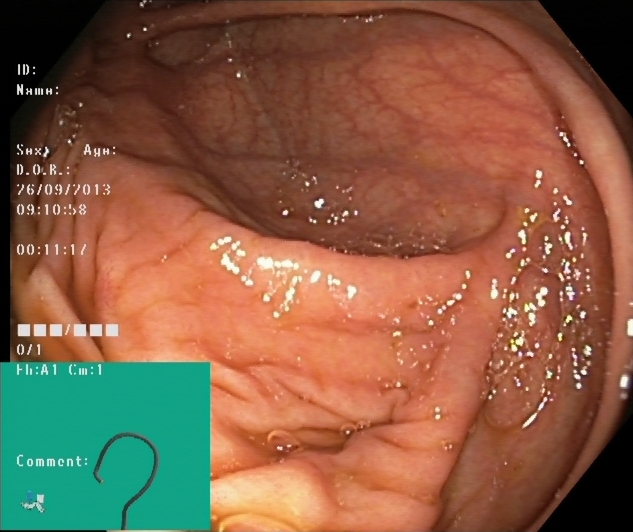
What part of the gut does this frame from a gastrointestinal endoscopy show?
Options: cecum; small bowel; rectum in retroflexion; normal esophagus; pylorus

cecum